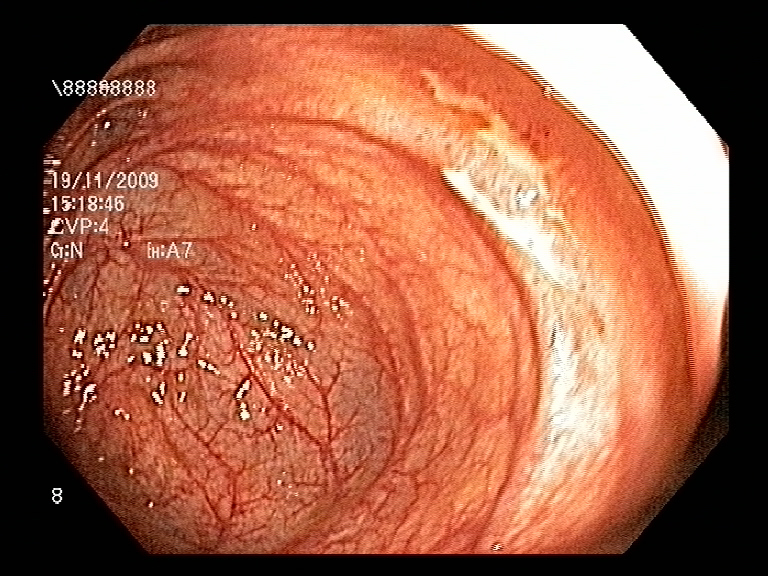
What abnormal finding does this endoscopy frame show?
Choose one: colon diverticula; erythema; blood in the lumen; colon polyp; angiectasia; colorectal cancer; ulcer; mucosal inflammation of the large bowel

mucosal inflammation of the large bowel